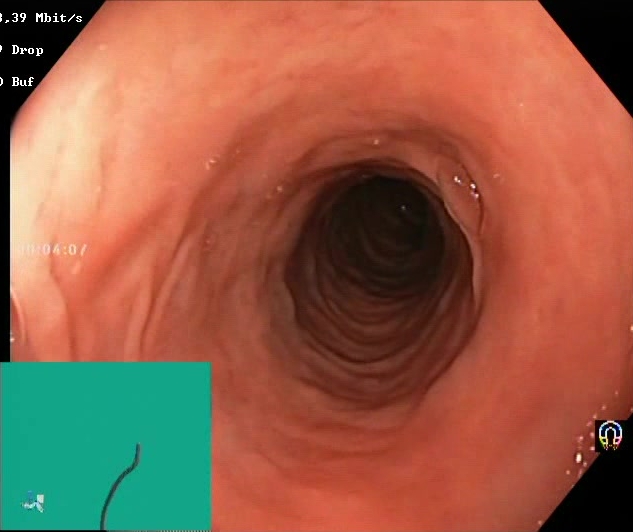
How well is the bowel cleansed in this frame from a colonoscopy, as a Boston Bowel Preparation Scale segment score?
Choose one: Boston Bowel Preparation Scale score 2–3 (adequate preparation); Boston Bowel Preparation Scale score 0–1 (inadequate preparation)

Boston Bowel Preparation Scale score 2–3 (adequate preparation)